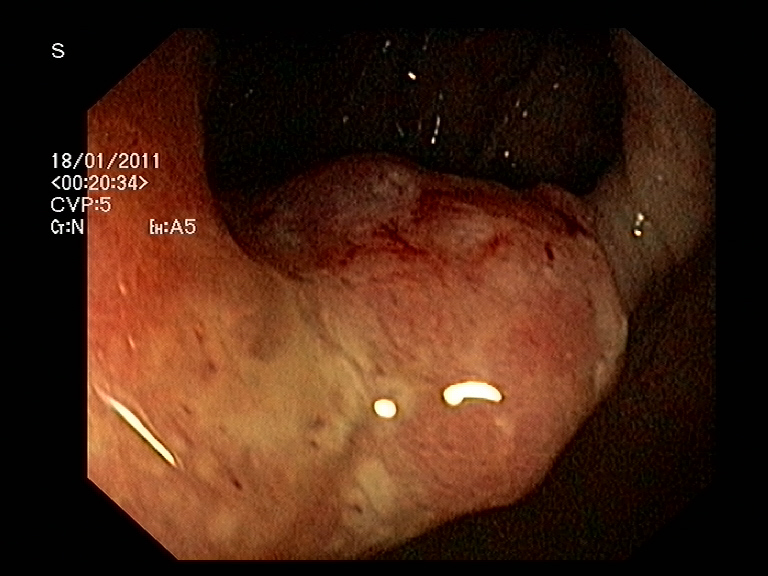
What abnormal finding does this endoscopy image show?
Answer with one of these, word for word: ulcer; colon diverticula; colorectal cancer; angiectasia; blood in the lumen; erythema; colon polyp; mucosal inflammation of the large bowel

colorectal cancer